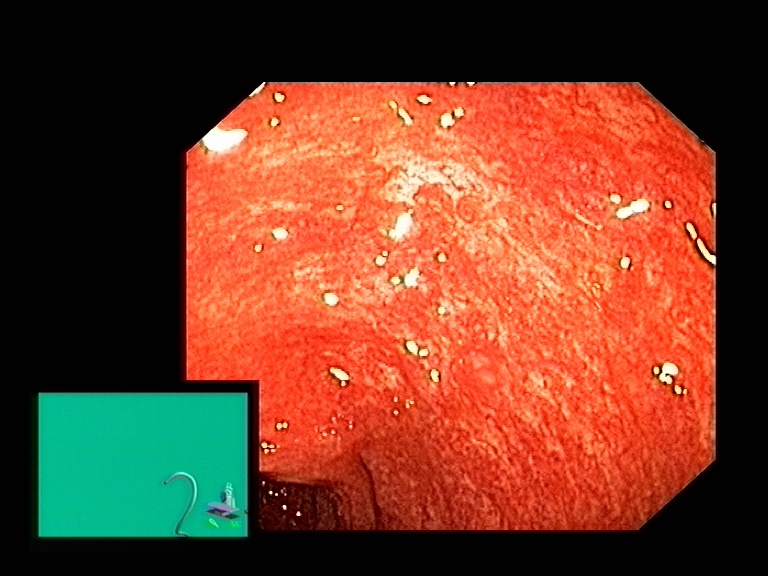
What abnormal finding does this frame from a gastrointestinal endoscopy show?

mucosal inflammation of the large bowel